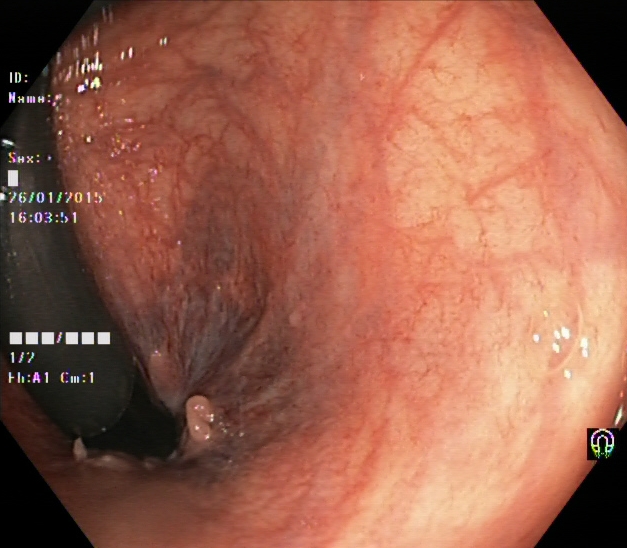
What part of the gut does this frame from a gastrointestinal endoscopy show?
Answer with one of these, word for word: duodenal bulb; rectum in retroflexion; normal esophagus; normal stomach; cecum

rectum in retroflexion